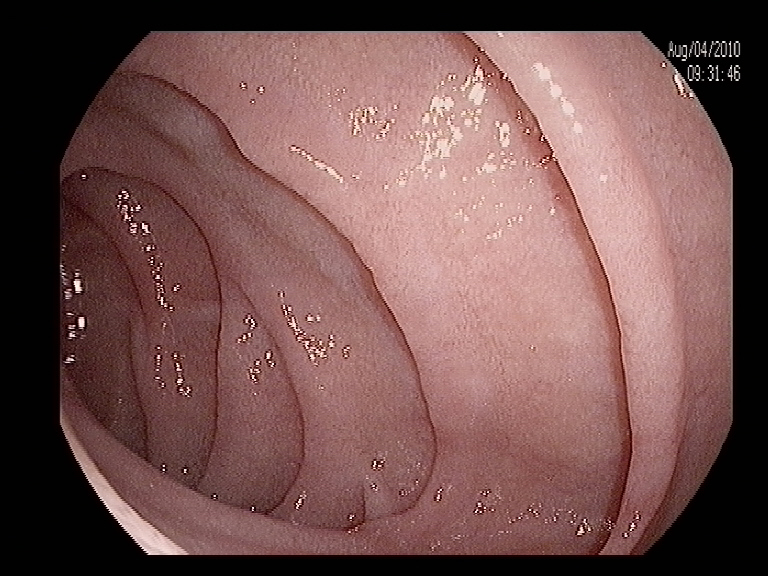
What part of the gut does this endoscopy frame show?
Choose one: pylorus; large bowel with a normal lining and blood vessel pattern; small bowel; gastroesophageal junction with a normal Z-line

small bowel